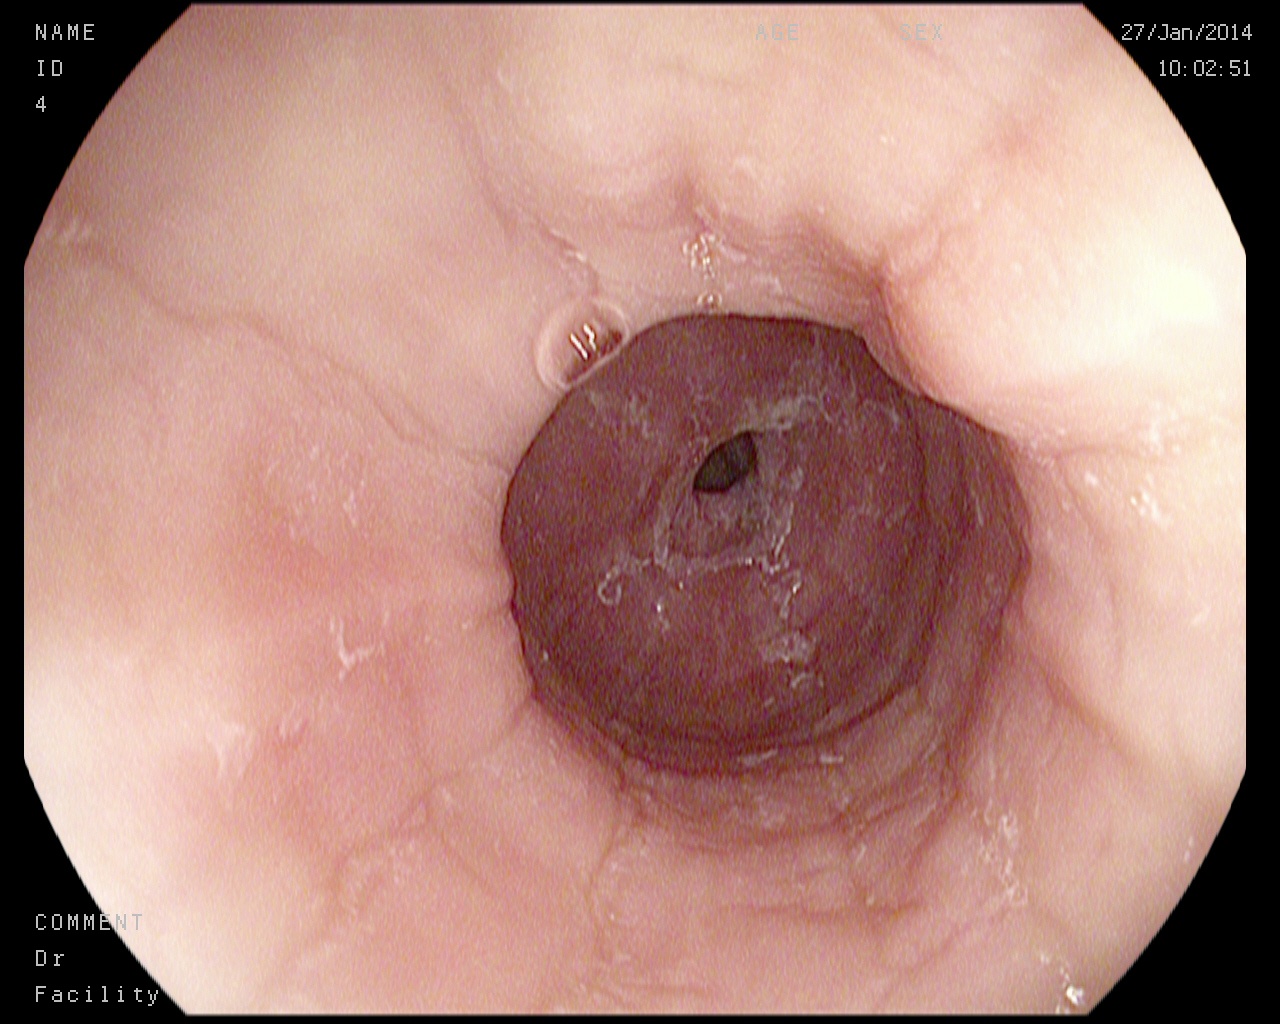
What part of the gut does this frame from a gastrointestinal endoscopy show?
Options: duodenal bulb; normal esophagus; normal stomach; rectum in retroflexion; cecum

normal esophagus